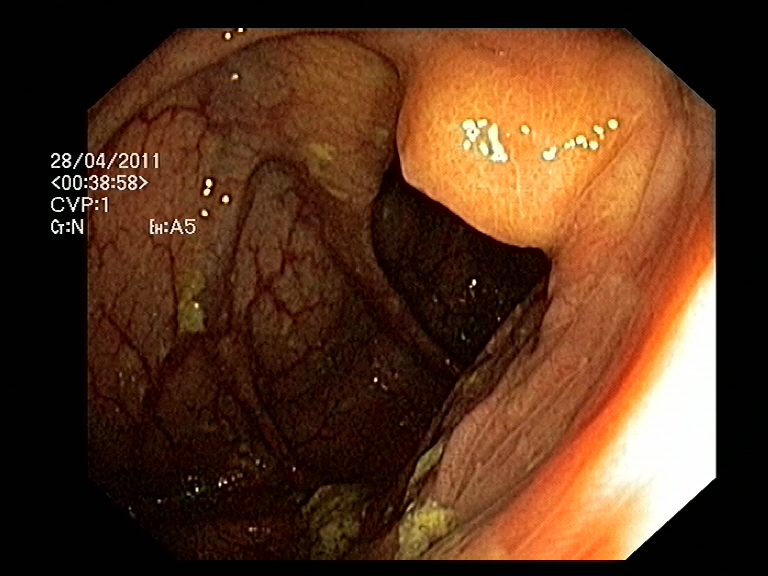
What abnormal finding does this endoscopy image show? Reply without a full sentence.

colon polyp